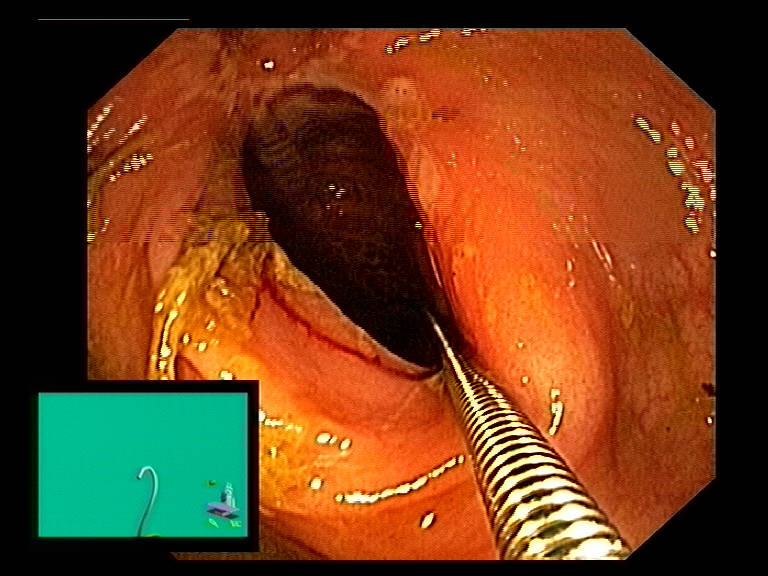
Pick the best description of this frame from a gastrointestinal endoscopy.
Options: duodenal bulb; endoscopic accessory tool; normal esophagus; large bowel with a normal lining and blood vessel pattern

endoscopic accessory tool